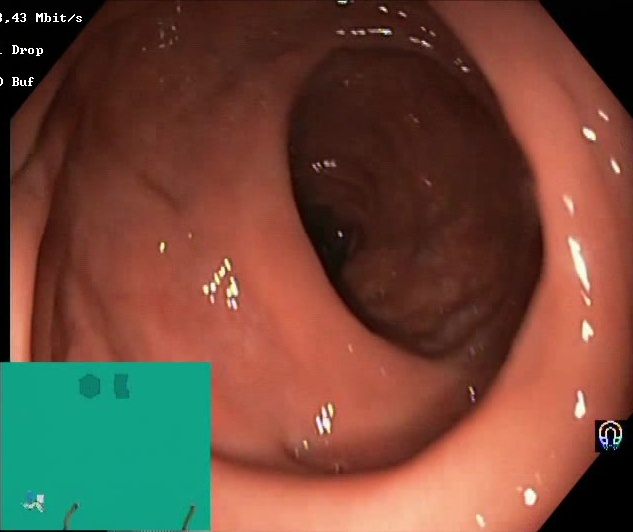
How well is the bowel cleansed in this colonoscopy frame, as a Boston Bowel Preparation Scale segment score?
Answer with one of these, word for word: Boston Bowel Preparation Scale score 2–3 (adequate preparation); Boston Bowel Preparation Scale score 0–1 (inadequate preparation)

Boston Bowel Preparation Scale score 2–3 (adequate preparation)